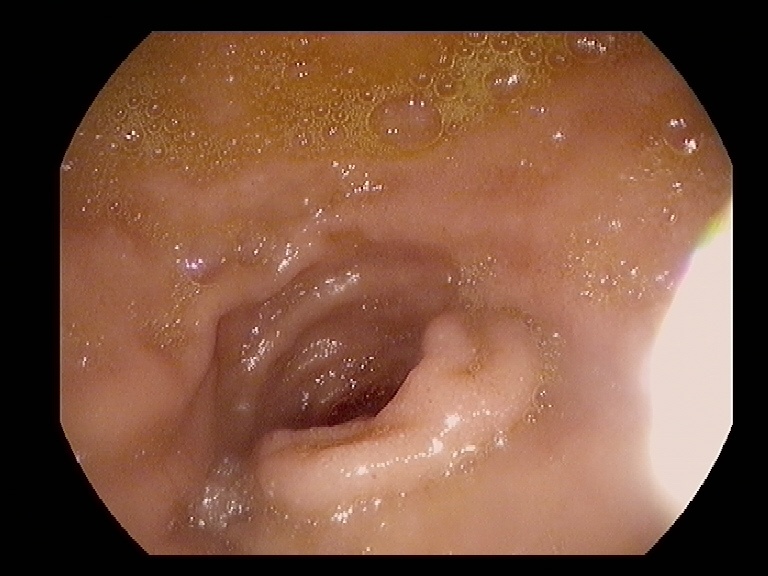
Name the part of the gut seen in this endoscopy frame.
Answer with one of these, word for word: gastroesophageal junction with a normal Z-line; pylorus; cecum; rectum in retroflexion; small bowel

small bowel